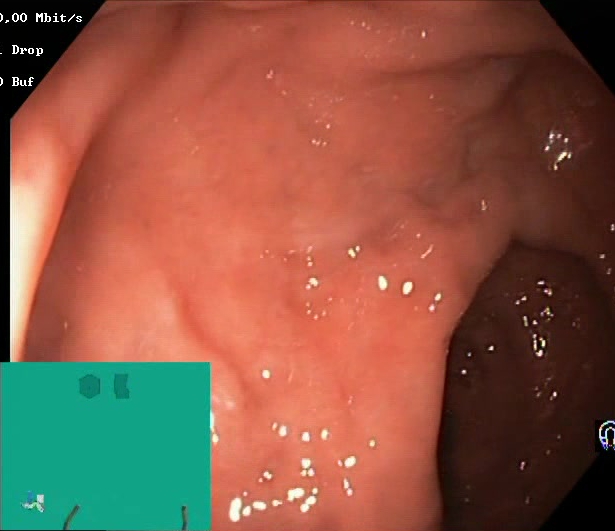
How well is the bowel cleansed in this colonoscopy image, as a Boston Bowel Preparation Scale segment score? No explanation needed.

Boston Bowel Preparation Scale score 2–3 (adequate preparation)